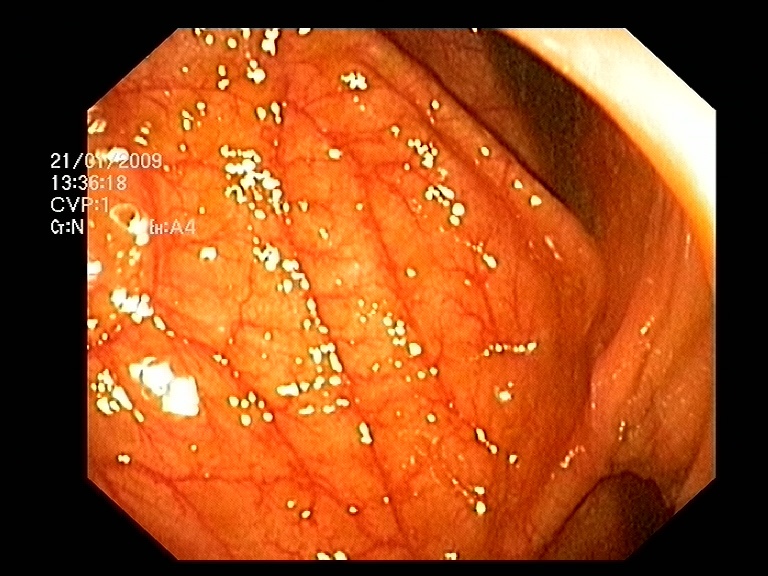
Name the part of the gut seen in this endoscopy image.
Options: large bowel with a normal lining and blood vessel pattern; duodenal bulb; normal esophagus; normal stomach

large bowel with a normal lining and blood vessel pattern